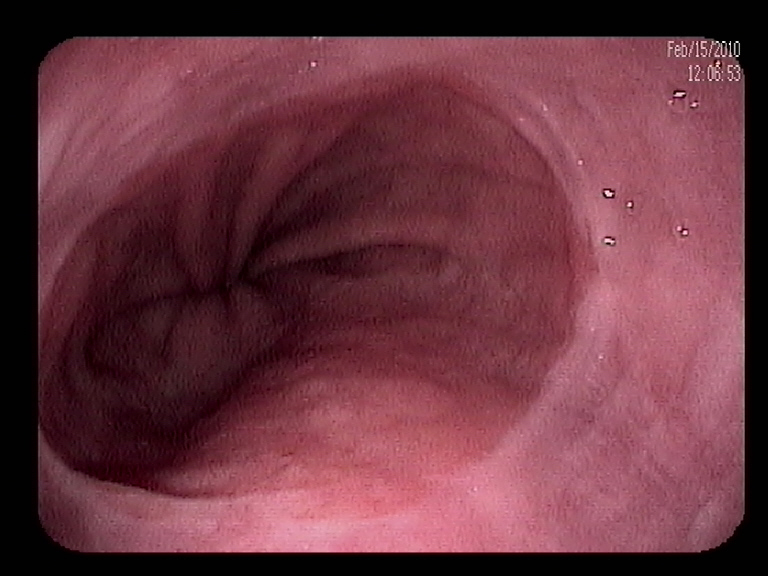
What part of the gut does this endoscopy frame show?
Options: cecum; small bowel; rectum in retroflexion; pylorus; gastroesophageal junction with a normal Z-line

gastroesophageal junction with a normal Z-line